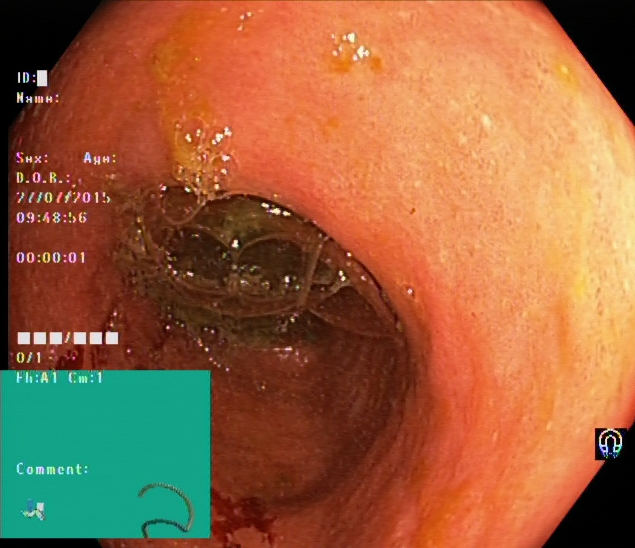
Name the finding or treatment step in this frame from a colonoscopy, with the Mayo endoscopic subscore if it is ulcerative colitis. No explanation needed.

ulcerative colitis, Mayo endoscopic subscore 1